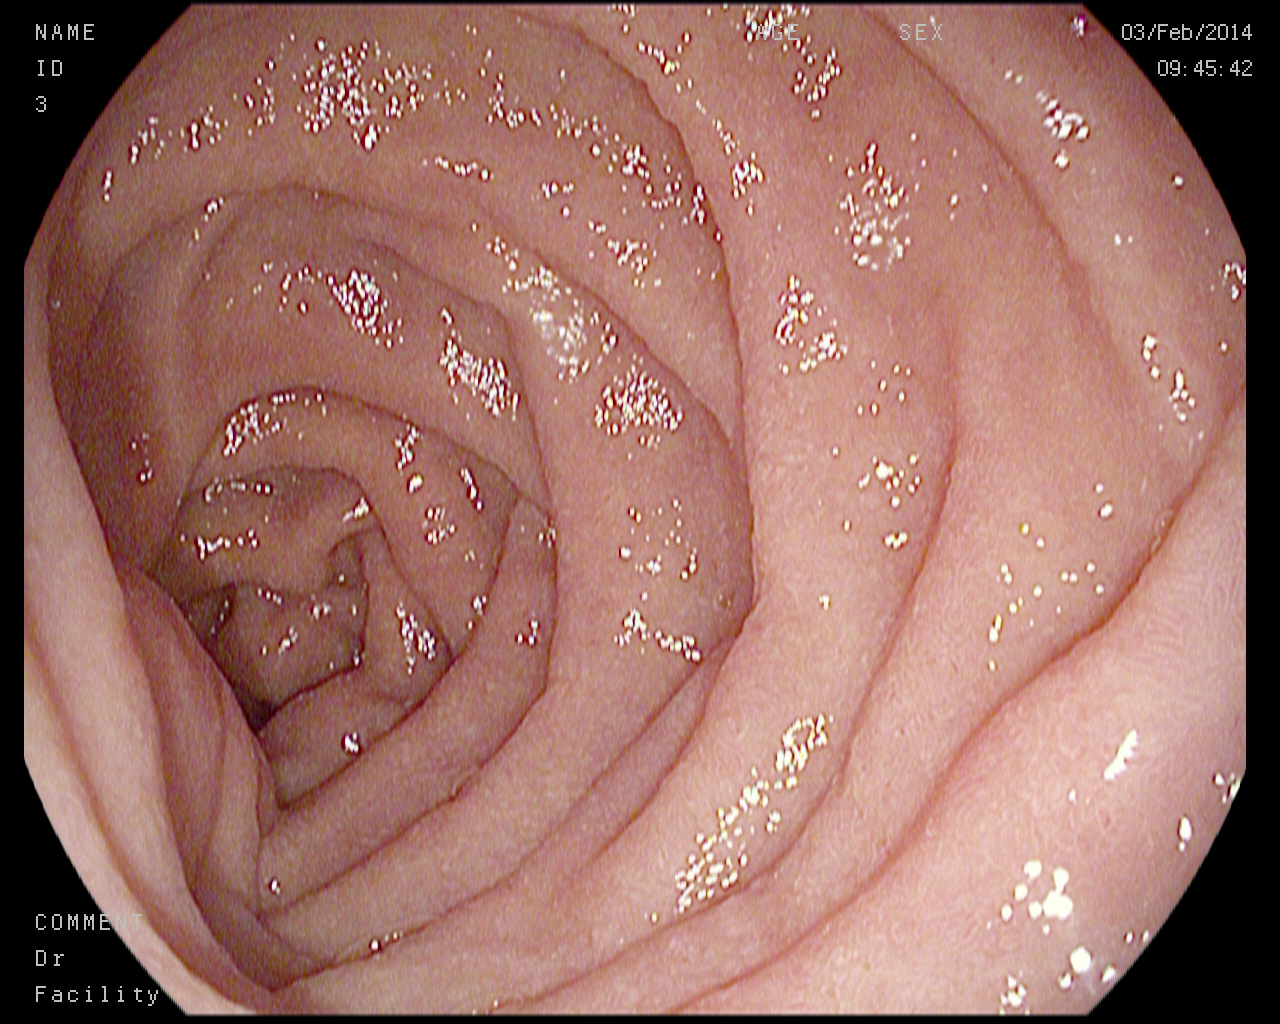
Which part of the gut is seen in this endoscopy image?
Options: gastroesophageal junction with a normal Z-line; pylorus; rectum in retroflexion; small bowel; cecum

small bowel